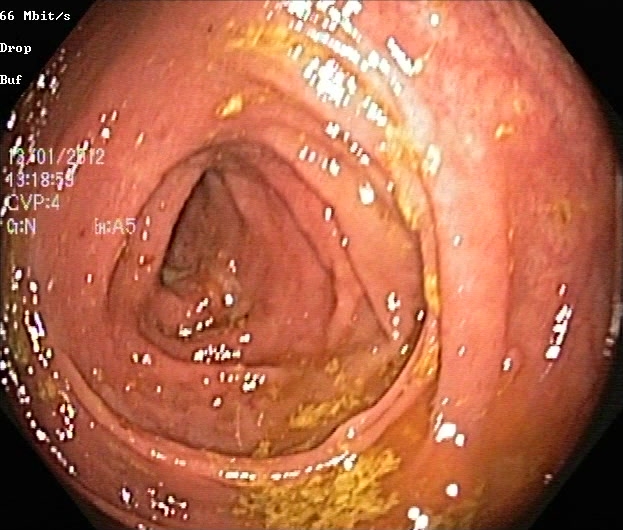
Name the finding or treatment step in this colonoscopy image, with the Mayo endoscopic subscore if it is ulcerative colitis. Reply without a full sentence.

ulcerative colitis, Mayo endoscopic subscore 1